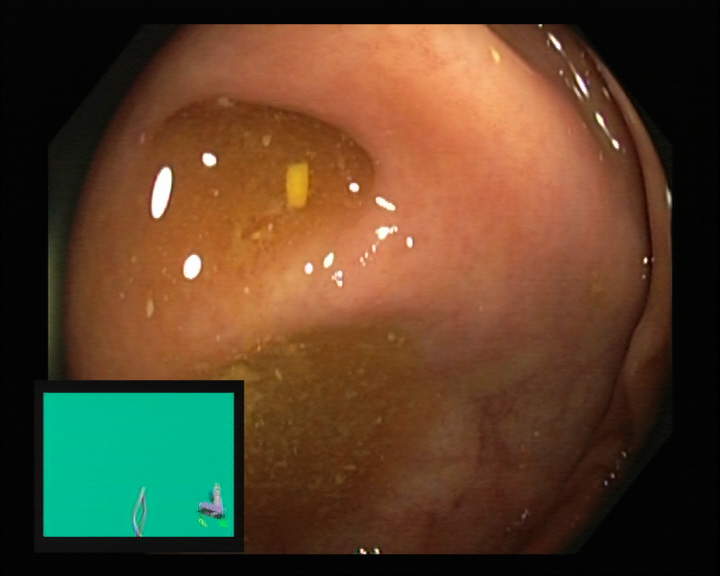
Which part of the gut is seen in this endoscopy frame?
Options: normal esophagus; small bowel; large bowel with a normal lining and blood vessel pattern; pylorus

large bowel with a normal lining and blood vessel pattern